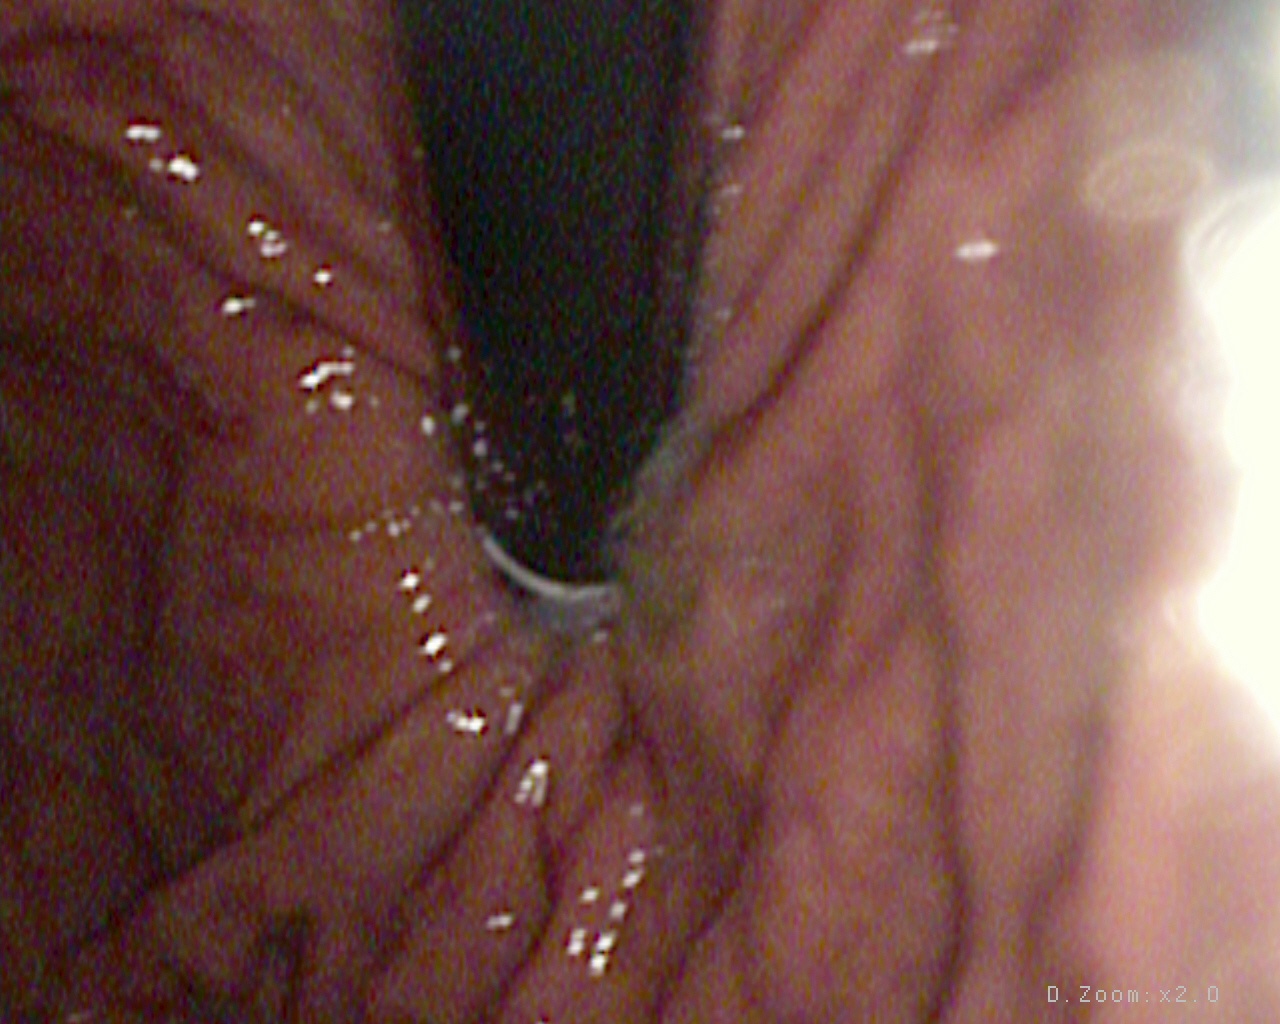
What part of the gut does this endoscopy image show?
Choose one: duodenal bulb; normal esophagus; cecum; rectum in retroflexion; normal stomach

normal stomach